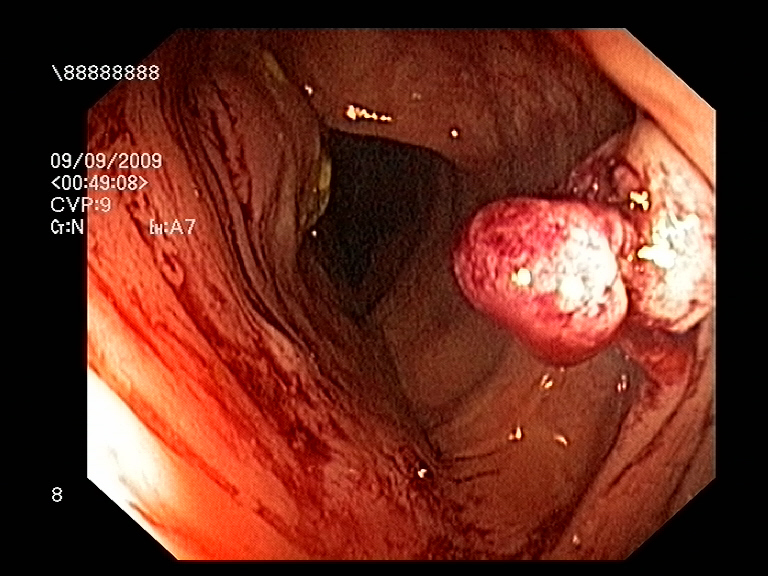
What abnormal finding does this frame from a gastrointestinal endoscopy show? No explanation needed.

colon polyp